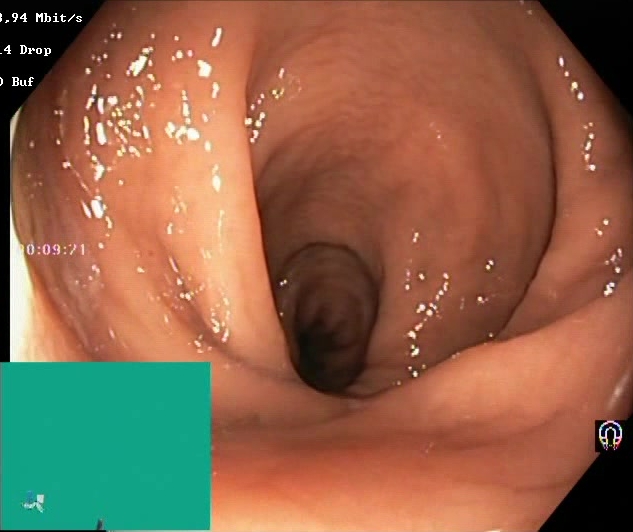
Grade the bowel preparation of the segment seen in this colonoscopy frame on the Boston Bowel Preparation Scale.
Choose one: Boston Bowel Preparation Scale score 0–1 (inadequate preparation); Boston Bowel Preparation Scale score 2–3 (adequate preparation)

Boston Bowel Preparation Scale score 2–3 (adequate preparation)